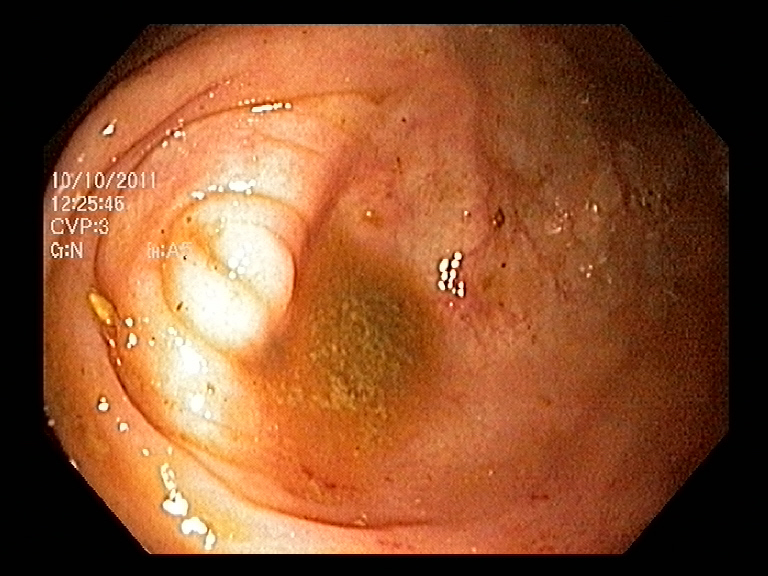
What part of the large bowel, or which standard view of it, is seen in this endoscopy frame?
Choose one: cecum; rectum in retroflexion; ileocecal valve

cecum